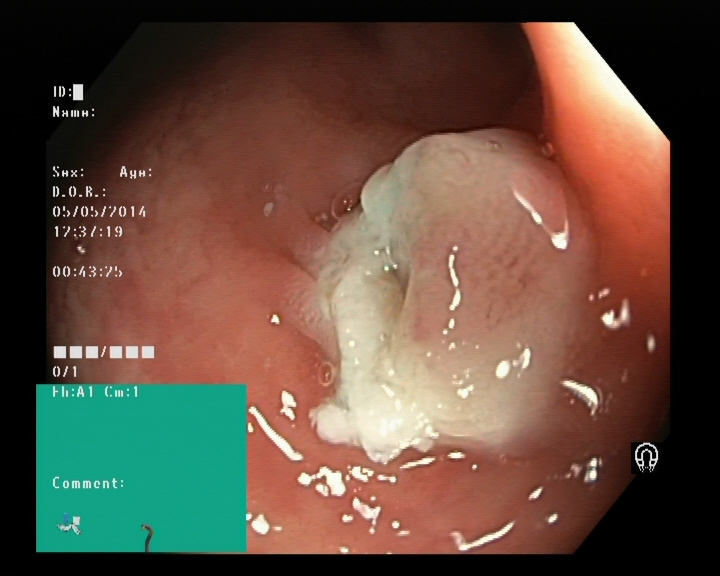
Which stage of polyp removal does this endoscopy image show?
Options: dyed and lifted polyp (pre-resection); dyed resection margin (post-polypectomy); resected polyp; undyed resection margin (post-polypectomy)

undyed resection margin (post-polypectomy)